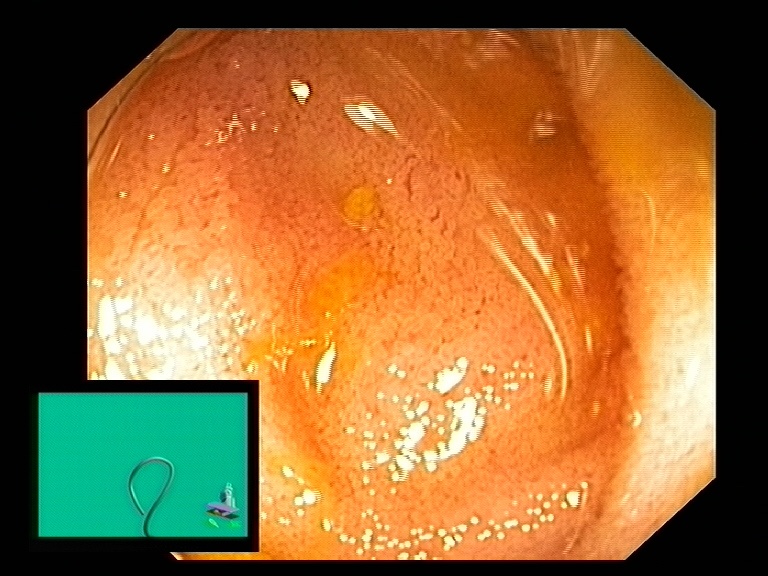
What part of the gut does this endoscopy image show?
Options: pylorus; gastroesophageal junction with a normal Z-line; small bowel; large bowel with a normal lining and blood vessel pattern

large bowel with a normal lining and blood vessel pattern